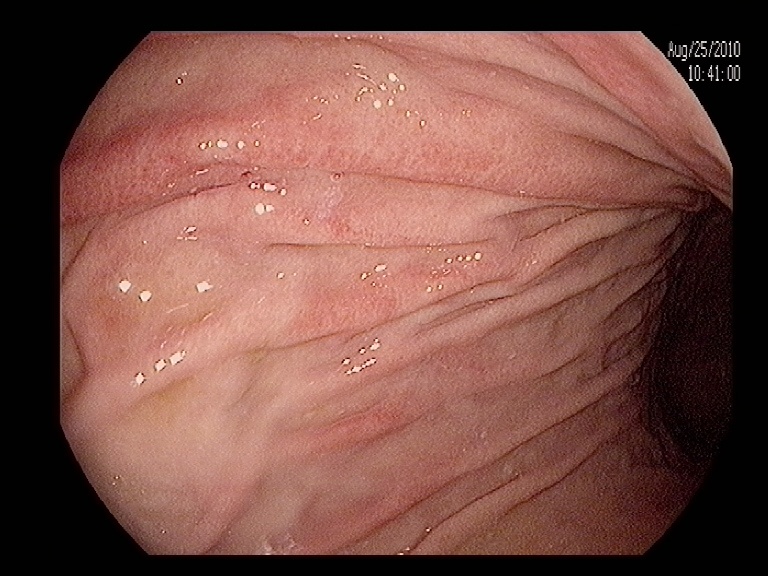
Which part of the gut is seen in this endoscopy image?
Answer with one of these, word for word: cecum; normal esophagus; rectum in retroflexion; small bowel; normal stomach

normal stomach